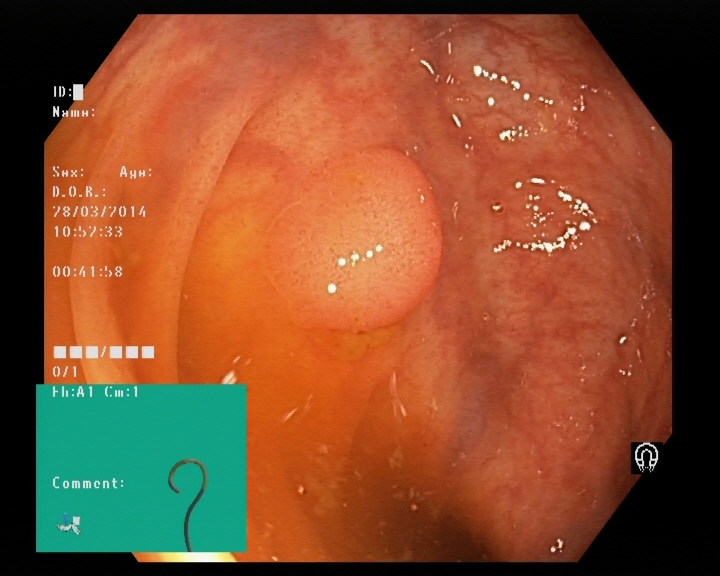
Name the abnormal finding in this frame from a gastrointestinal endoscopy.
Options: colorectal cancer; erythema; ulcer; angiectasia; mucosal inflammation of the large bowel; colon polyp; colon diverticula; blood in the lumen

colon polyp